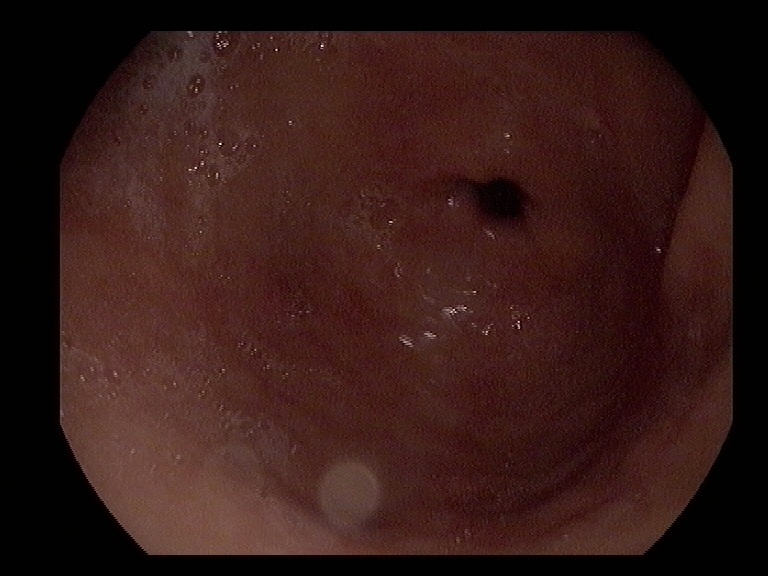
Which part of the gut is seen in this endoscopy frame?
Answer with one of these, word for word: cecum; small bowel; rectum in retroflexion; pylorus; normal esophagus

pylorus